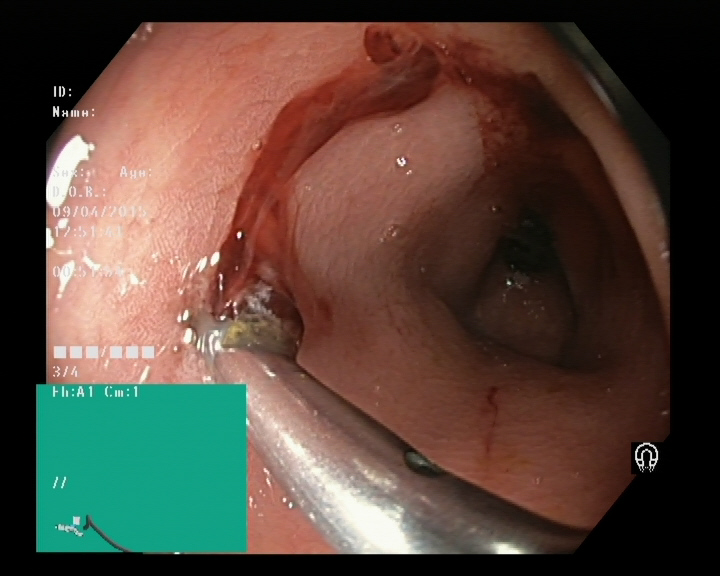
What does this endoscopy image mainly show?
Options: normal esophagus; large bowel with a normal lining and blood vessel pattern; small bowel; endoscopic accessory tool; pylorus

endoscopic accessory tool